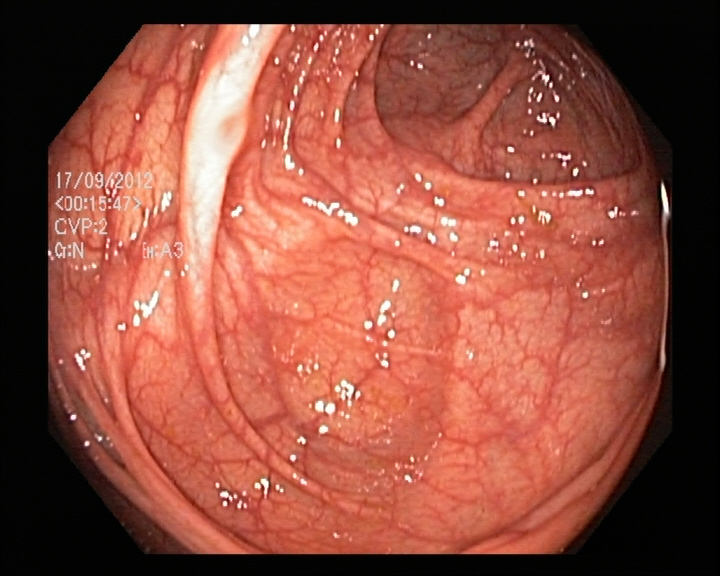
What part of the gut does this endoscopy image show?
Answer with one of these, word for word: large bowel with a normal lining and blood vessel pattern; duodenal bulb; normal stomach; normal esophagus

large bowel with a normal lining and blood vessel pattern